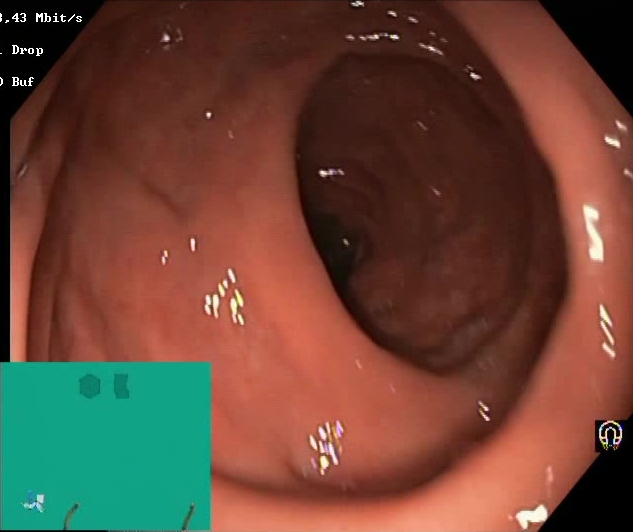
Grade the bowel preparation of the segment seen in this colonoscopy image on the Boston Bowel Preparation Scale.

Boston Bowel Preparation Scale score 2–3 (adequate preparation)